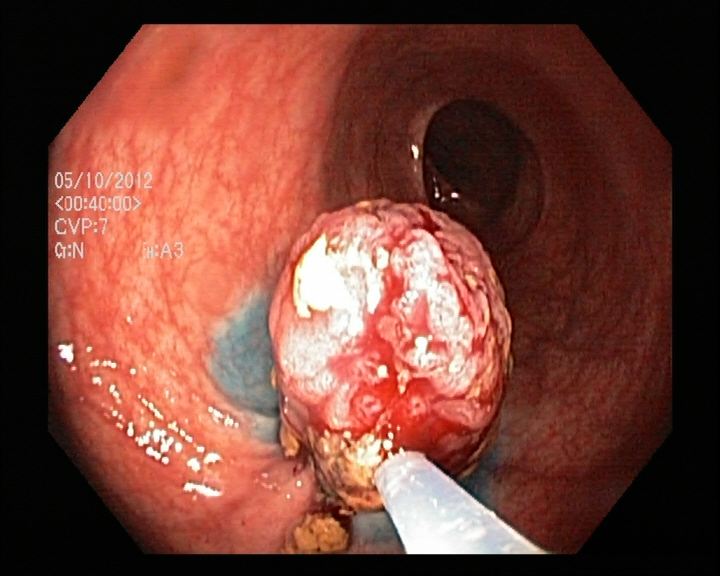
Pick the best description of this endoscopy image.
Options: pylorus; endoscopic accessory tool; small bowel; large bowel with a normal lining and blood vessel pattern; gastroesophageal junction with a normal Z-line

endoscopic accessory tool